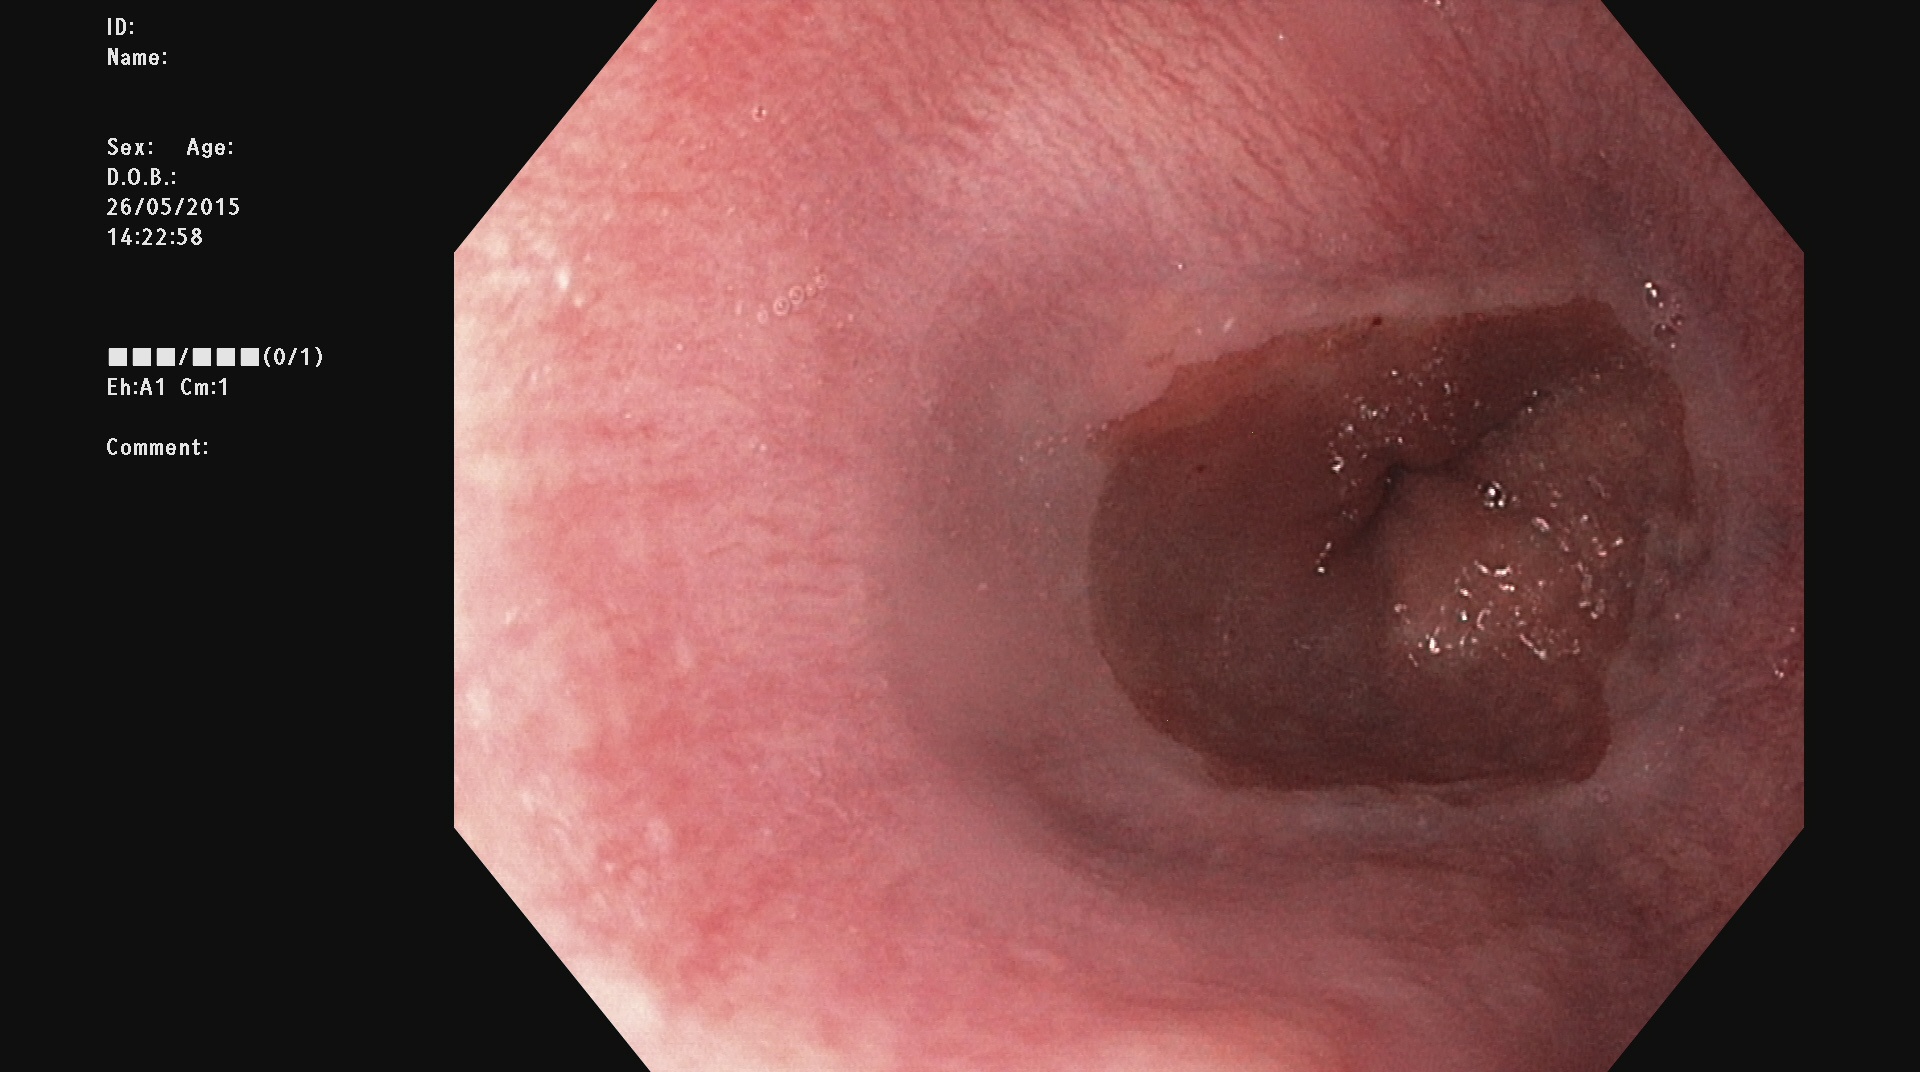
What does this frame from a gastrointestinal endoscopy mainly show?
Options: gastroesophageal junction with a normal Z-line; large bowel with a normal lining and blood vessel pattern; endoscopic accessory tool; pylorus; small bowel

gastroesophageal junction with a normal Z-line